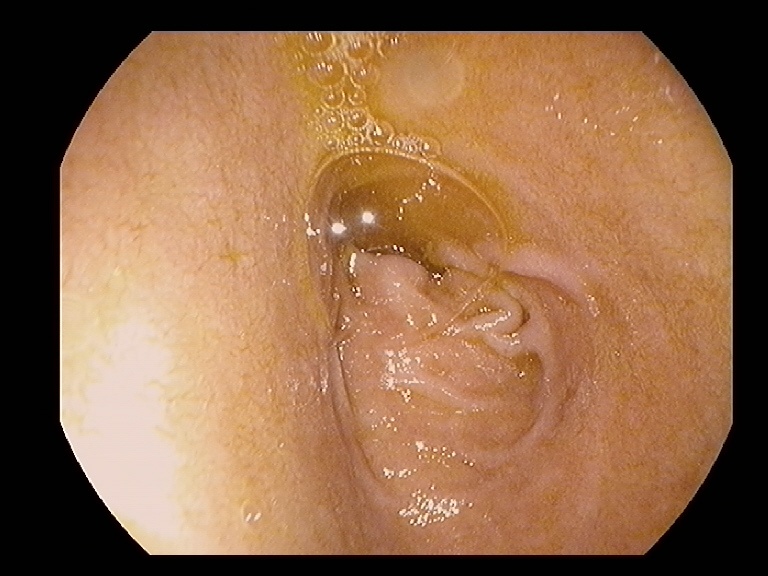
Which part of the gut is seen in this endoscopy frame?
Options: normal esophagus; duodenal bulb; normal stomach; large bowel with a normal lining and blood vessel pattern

duodenal bulb